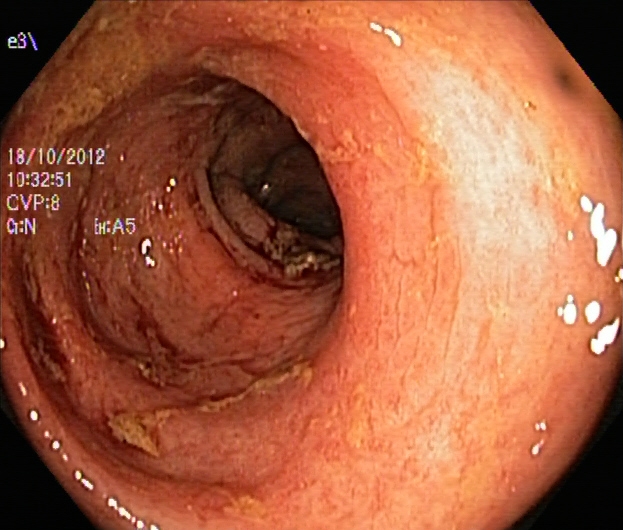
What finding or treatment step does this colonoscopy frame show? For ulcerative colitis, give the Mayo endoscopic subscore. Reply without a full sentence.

ulcerative colitis, Mayo endoscopic subscore 2